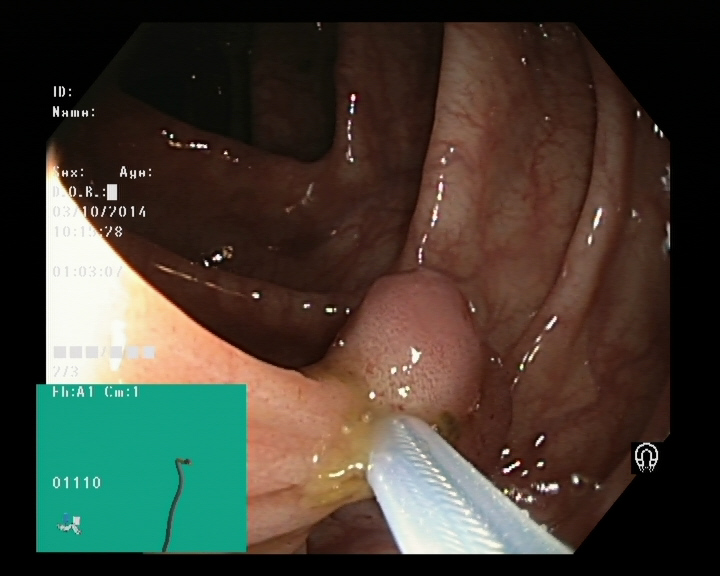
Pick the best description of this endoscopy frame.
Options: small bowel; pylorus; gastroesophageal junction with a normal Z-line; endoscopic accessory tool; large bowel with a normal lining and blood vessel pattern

endoscopic accessory tool